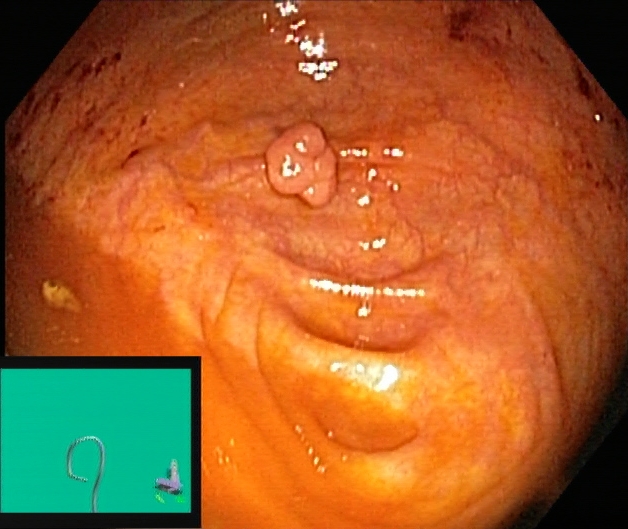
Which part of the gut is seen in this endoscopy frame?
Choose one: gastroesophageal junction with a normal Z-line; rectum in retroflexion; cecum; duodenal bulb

cecum